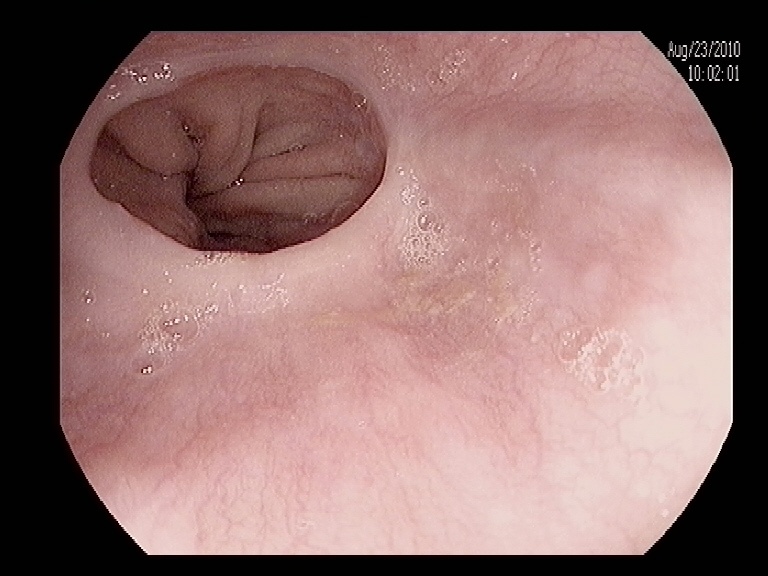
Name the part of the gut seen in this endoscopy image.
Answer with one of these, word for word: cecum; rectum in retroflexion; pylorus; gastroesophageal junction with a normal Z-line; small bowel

gastroesophageal junction with a normal Z-line